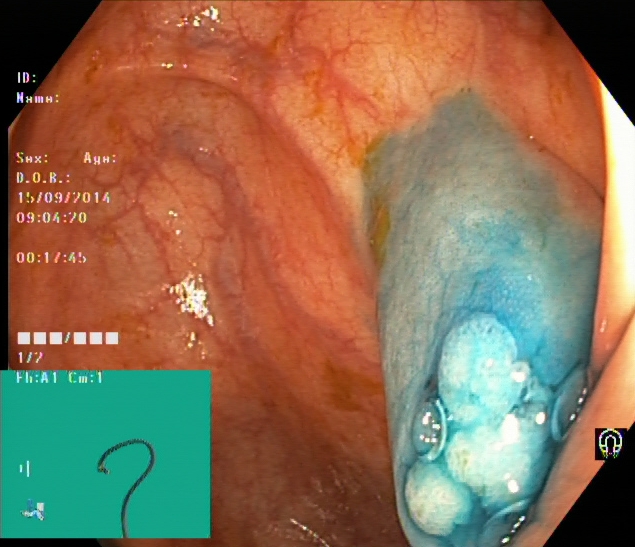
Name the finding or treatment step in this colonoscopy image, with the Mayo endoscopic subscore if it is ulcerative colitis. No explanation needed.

dyed and lifted polyp (pre-resection)